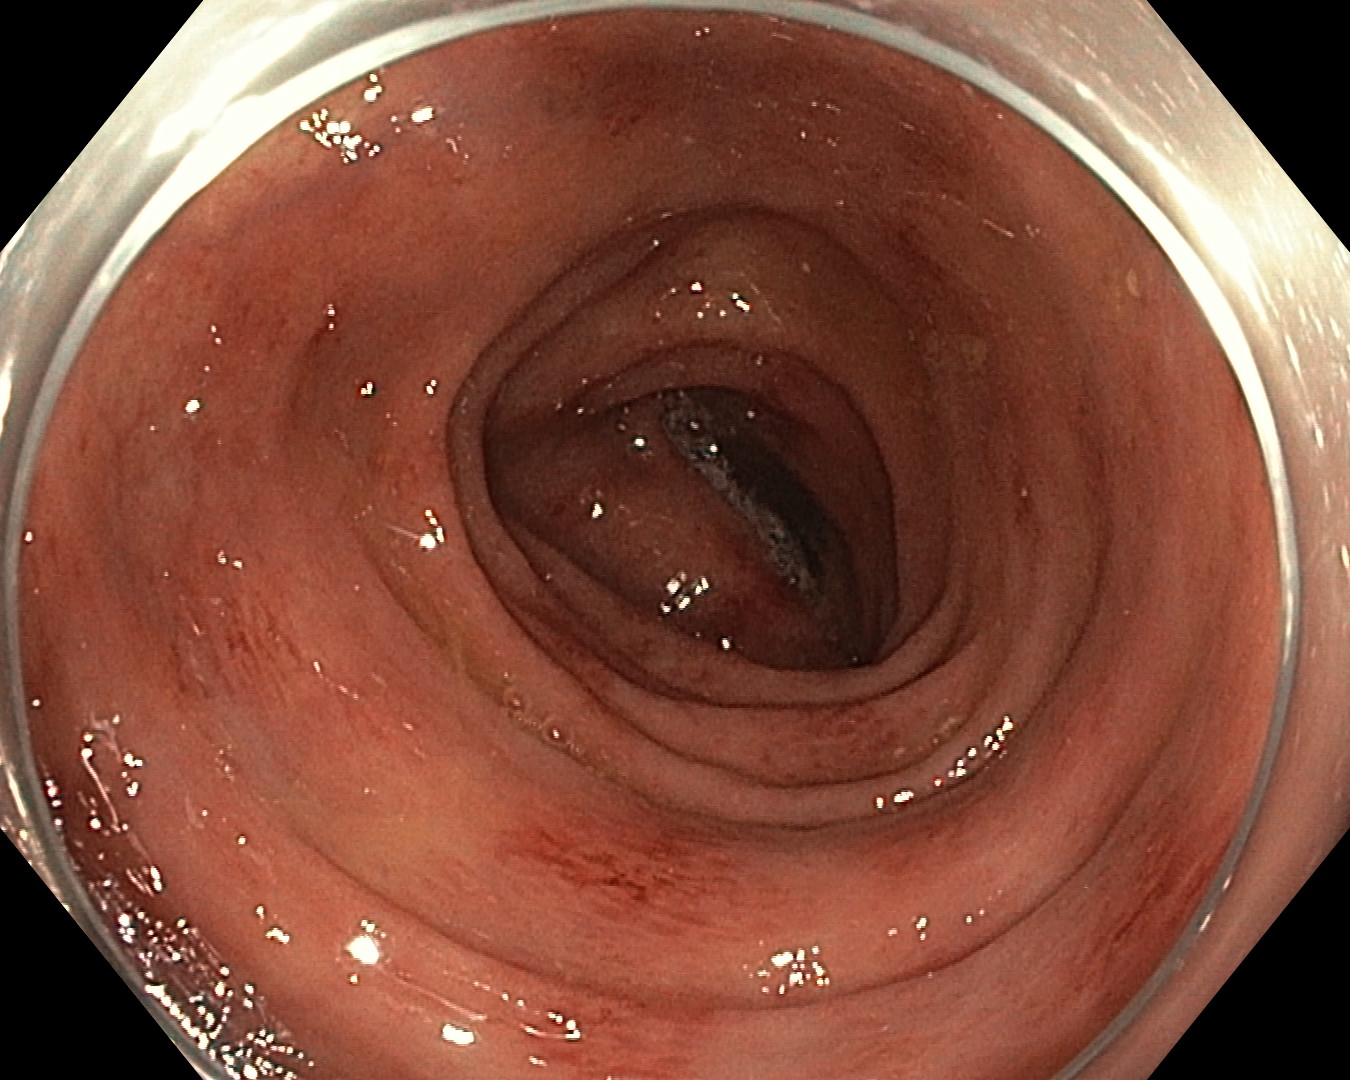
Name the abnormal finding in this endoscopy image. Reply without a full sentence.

erythema